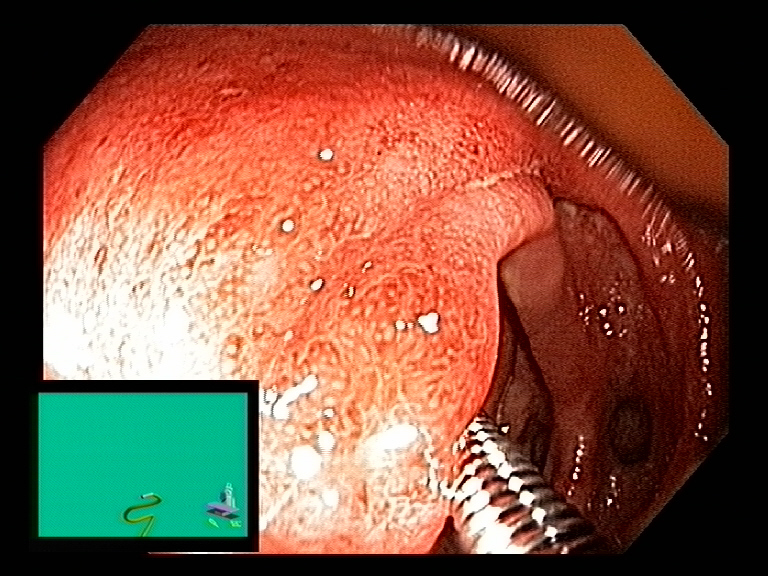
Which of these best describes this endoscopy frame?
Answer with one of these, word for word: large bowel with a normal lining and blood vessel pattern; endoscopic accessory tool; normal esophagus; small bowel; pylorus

endoscopic accessory tool